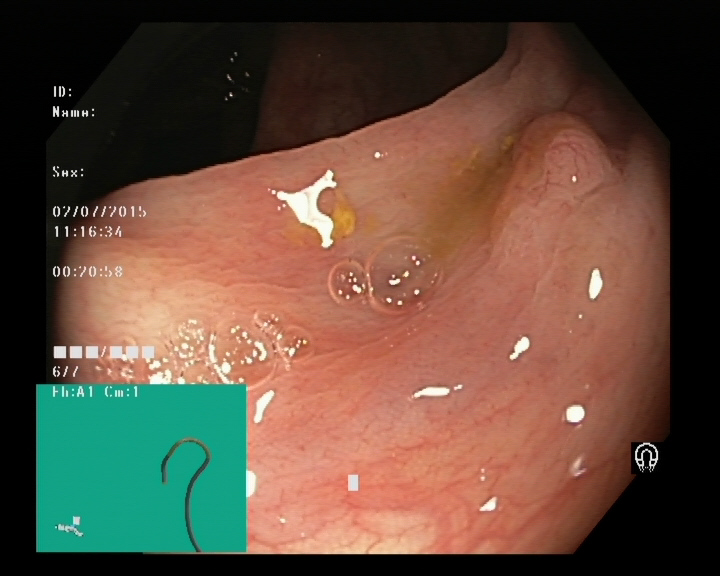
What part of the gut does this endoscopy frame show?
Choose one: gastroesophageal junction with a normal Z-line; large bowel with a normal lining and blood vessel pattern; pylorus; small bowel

large bowel with a normal lining and blood vessel pattern